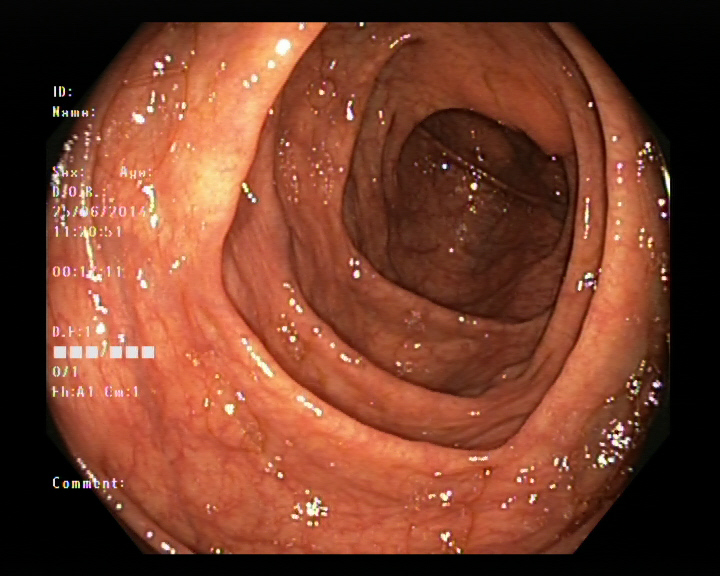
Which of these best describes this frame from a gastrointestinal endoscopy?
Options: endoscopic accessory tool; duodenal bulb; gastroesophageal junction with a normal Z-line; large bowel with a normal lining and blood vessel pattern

large bowel with a normal lining and blood vessel pattern